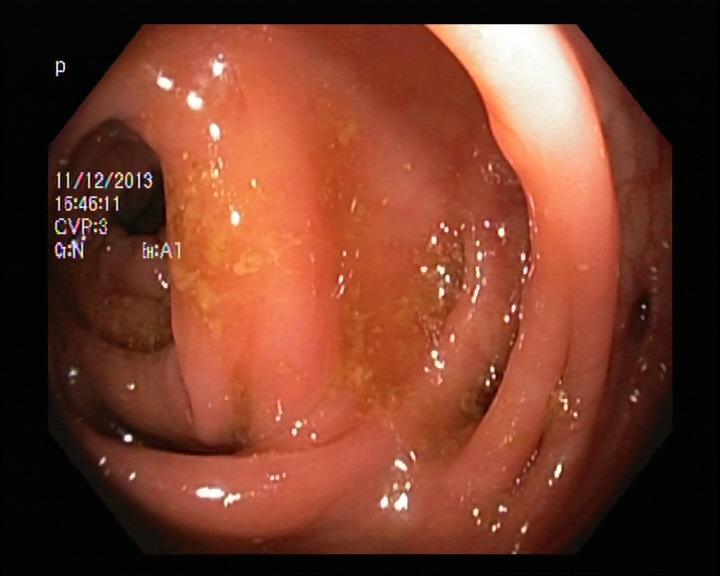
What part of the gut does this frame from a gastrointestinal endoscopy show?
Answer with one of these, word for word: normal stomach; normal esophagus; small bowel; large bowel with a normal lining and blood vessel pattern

large bowel with a normal lining and blood vessel pattern